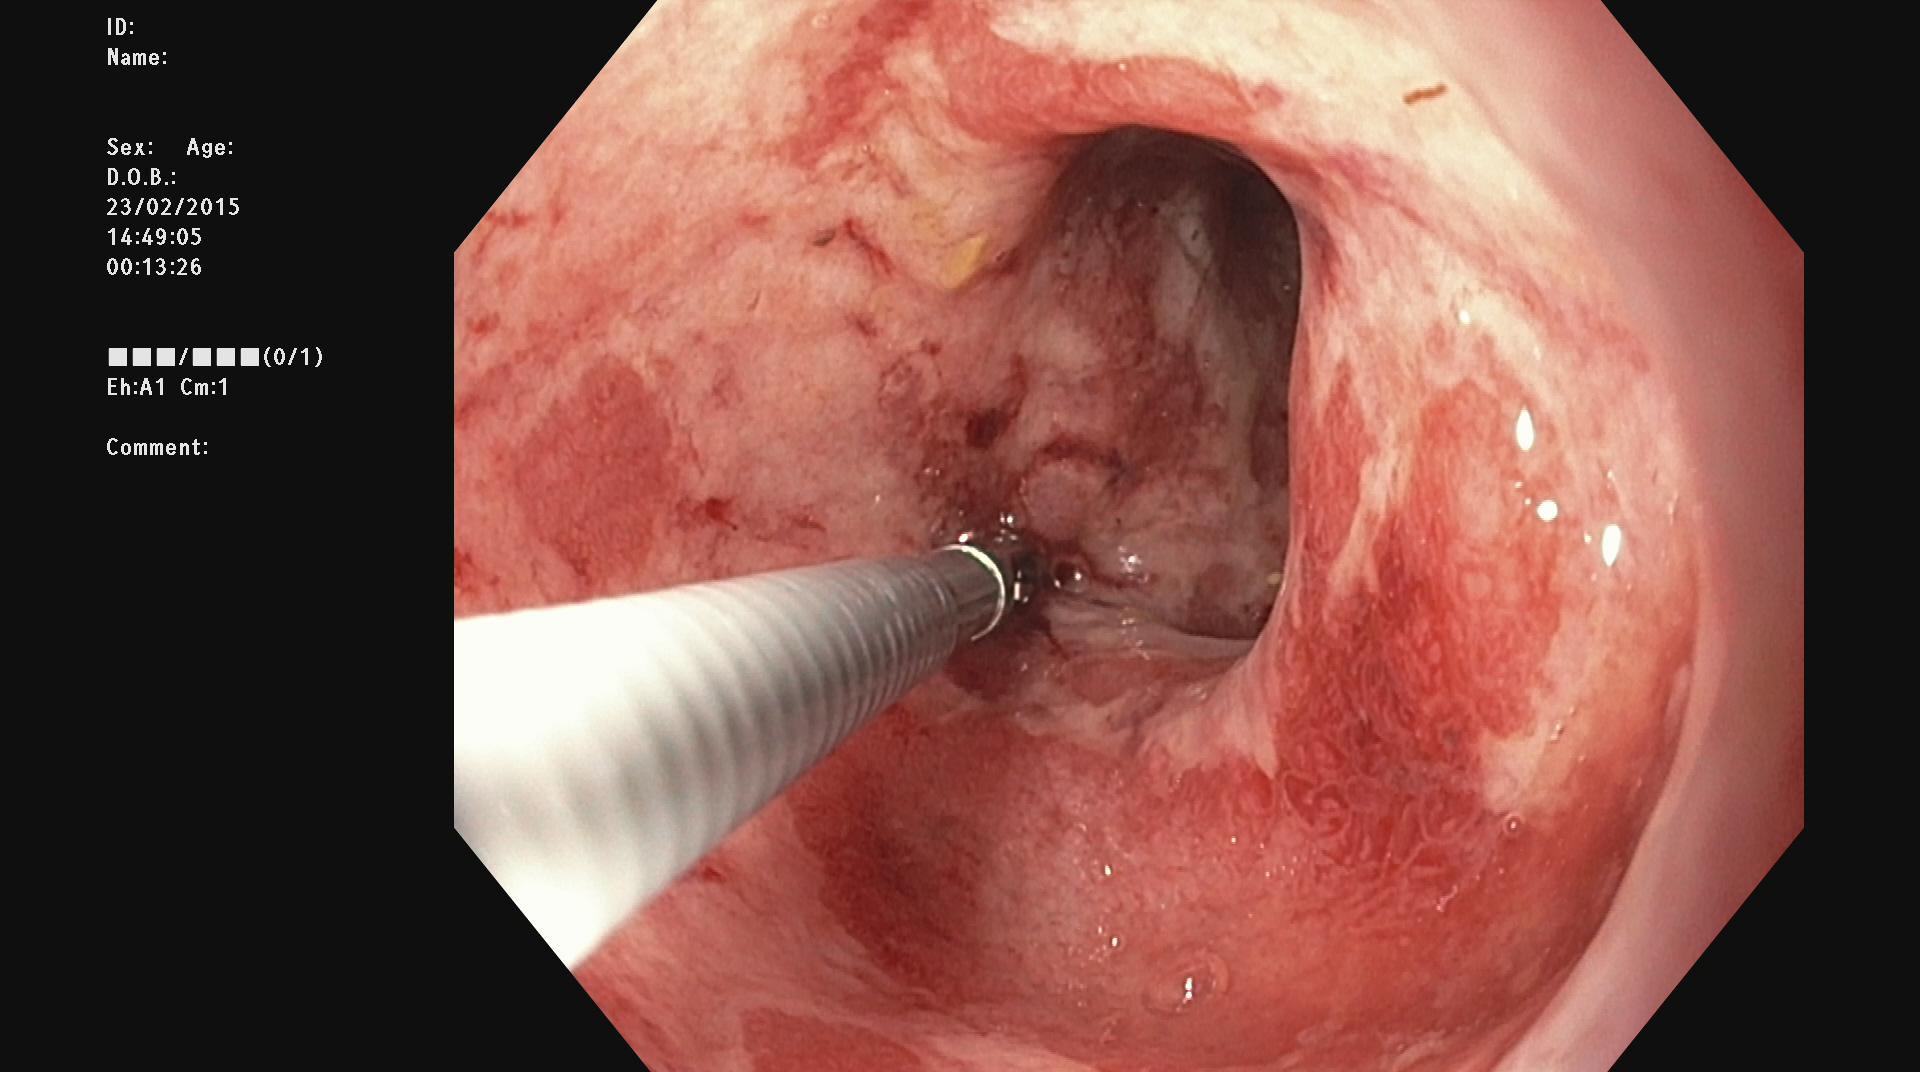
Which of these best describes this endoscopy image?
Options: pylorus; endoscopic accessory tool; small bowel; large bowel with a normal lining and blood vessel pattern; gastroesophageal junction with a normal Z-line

endoscopic accessory tool